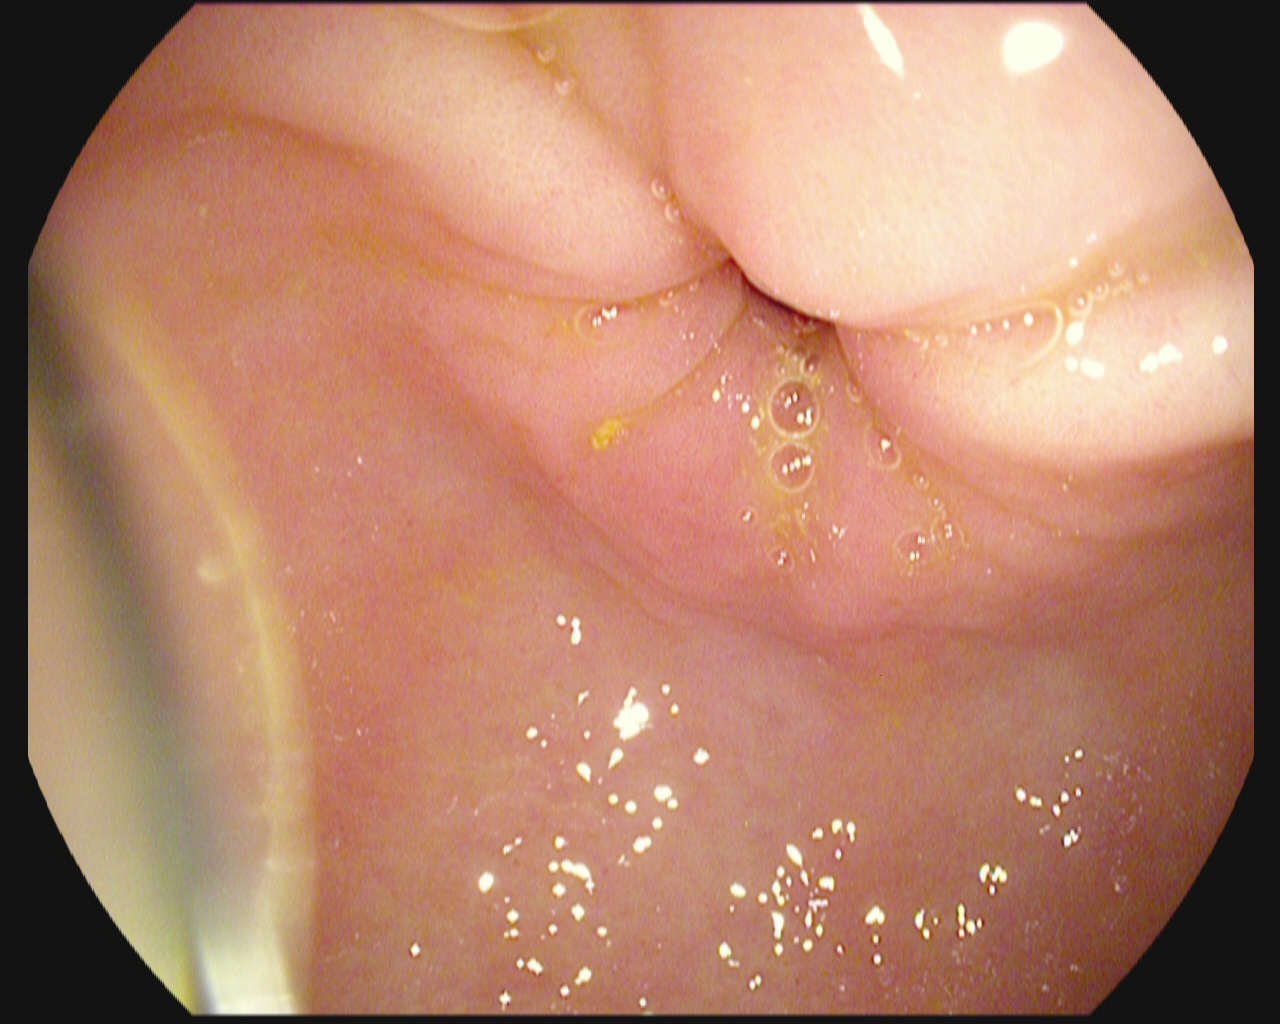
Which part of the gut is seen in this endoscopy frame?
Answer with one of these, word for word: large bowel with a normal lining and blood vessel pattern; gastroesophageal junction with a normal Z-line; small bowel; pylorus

pylorus